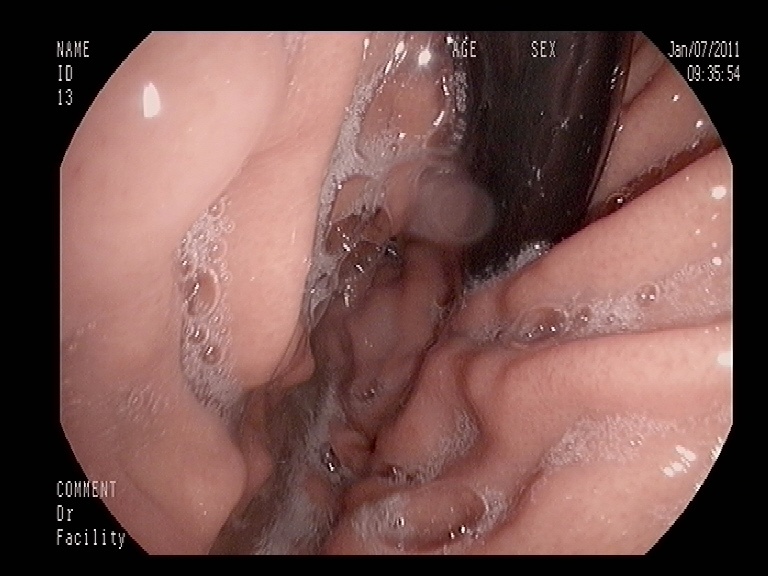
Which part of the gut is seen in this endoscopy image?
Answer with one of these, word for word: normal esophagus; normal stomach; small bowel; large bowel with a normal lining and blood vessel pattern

normal stomach